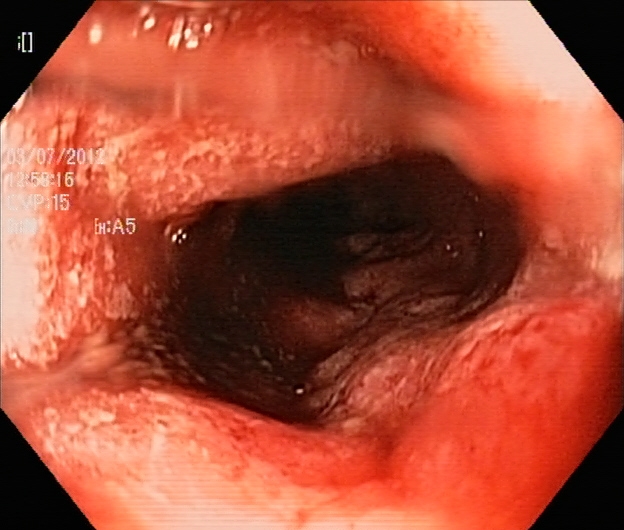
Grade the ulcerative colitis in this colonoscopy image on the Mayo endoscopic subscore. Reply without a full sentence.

ulcerative colitis, Mayo endoscopic subscore 3